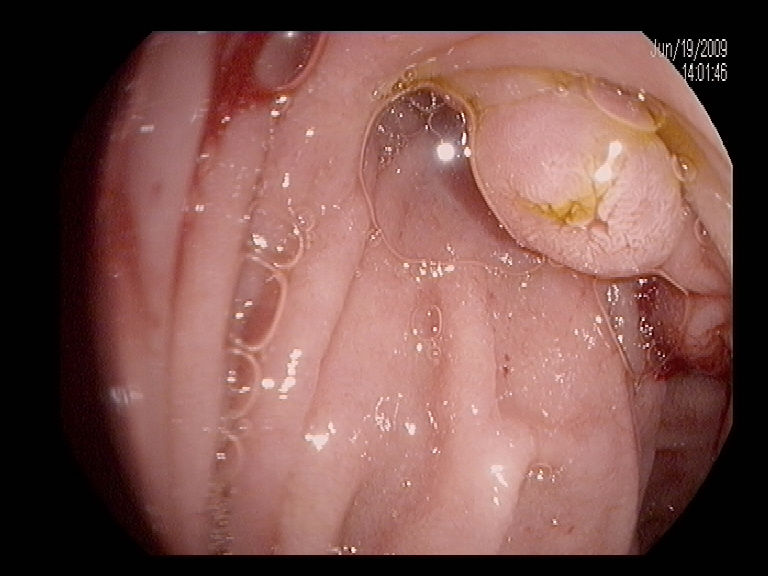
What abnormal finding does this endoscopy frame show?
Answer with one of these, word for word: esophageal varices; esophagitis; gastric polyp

gastric polyp